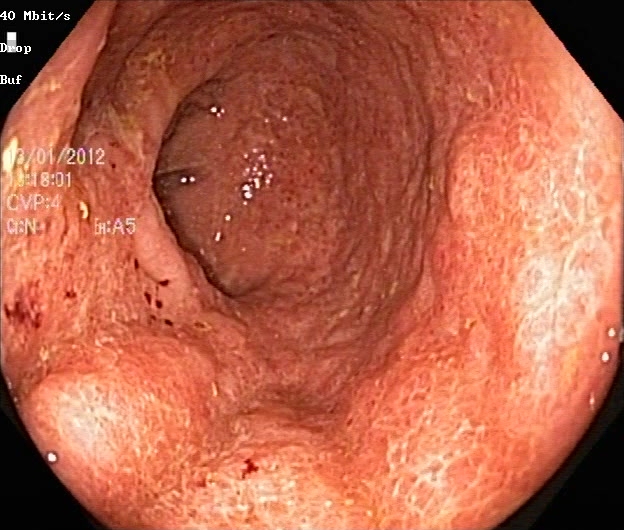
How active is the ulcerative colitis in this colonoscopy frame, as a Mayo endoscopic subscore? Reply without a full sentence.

ulcerative colitis, Mayo endoscopic subscore 2